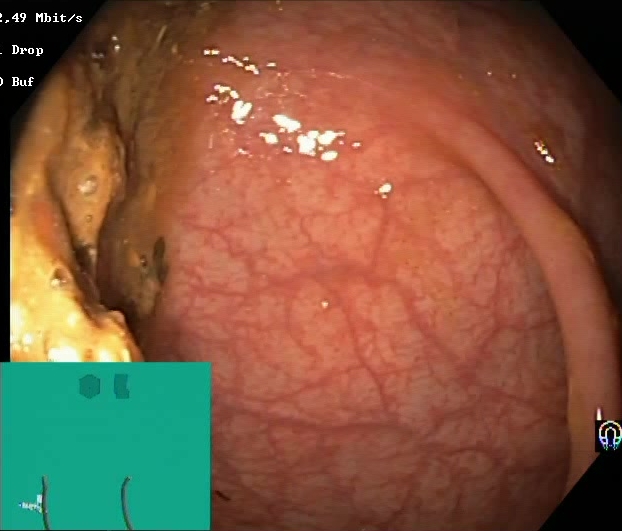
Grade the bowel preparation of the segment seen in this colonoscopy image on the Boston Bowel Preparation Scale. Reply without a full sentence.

Boston Bowel Preparation Scale score 0–1 (inadequate preparation)